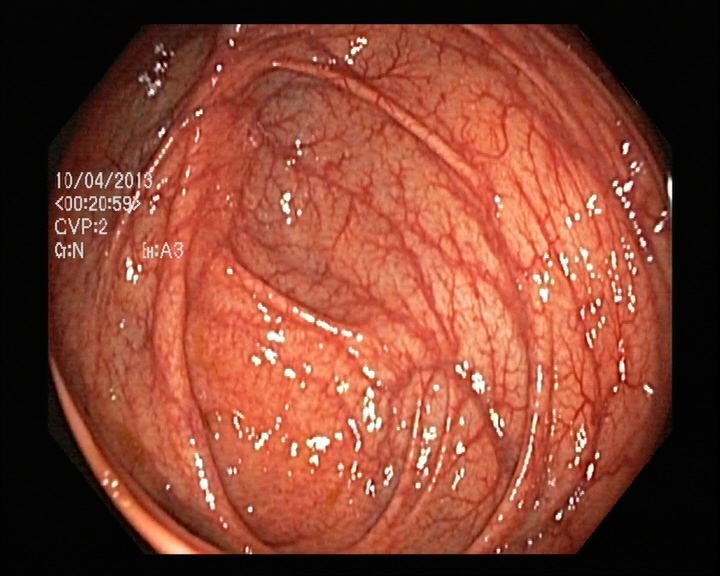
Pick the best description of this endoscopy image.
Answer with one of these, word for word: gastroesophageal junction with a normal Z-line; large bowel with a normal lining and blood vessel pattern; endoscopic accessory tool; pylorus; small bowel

large bowel with a normal lining and blood vessel pattern